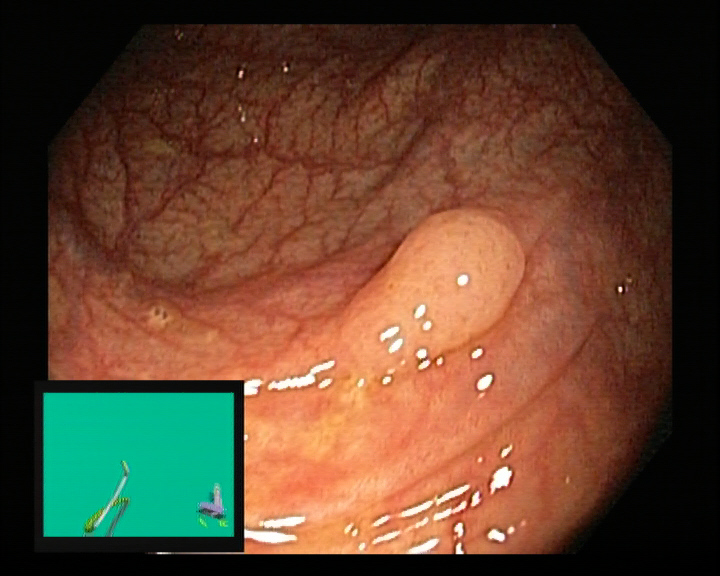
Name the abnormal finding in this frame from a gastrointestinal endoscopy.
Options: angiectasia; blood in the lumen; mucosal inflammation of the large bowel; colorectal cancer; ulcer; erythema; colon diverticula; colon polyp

colon polyp